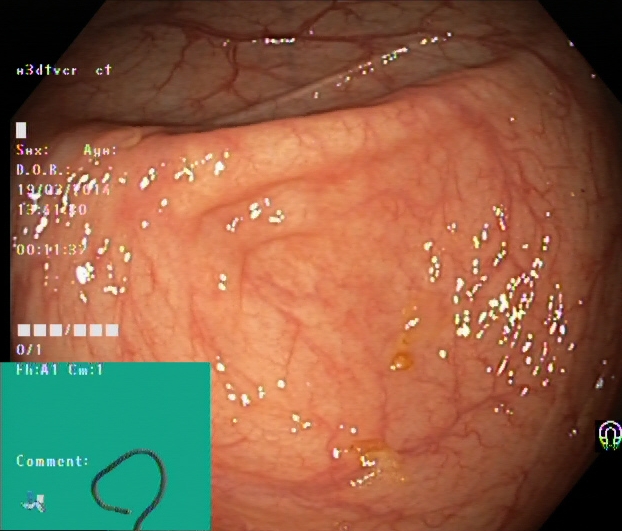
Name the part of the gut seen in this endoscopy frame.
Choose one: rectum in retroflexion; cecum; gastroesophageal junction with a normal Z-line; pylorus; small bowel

cecum